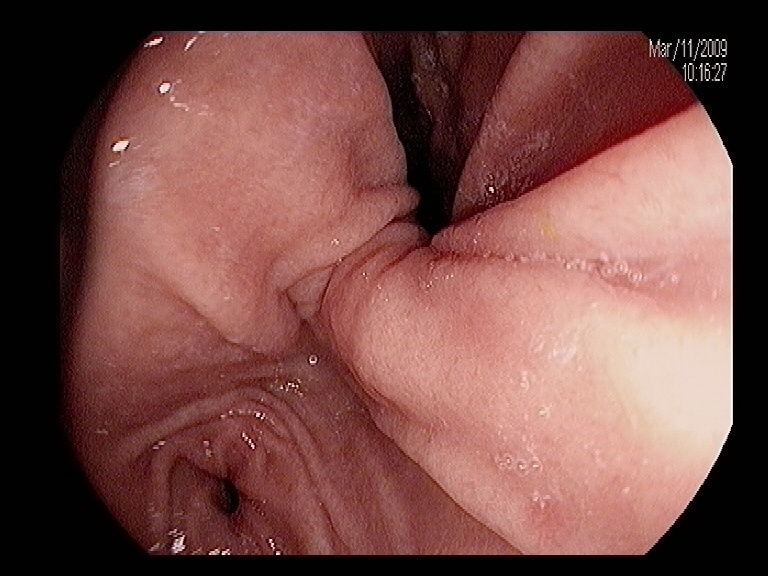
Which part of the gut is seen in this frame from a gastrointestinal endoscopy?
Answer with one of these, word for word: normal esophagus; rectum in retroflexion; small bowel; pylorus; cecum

pylorus